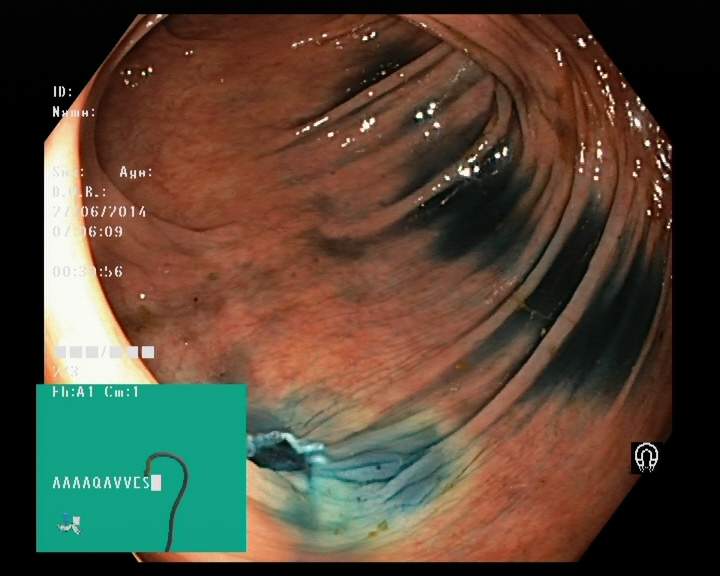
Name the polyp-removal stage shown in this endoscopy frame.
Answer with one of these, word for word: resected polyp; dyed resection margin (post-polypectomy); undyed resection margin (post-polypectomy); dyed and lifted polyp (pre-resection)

dyed resection margin (post-polypectomy)